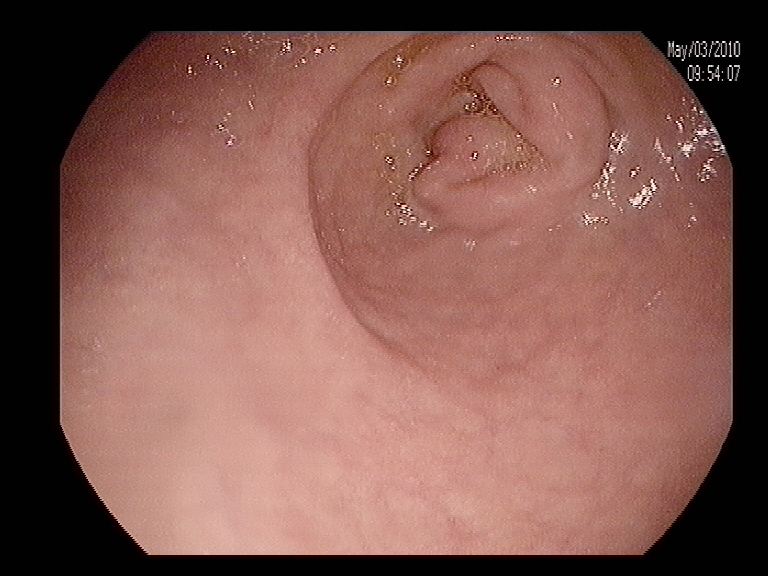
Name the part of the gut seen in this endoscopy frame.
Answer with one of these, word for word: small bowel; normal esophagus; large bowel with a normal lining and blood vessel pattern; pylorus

pylorus